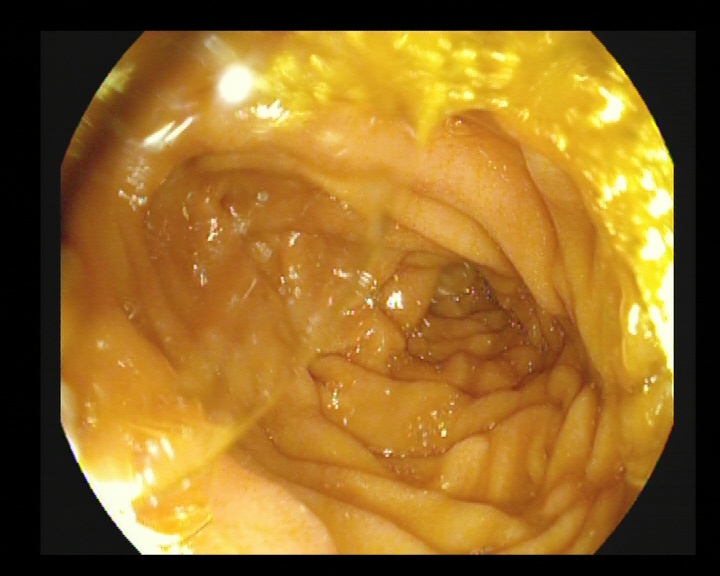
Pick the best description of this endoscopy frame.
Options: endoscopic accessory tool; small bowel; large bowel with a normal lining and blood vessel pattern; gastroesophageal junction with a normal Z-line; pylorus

small bowel